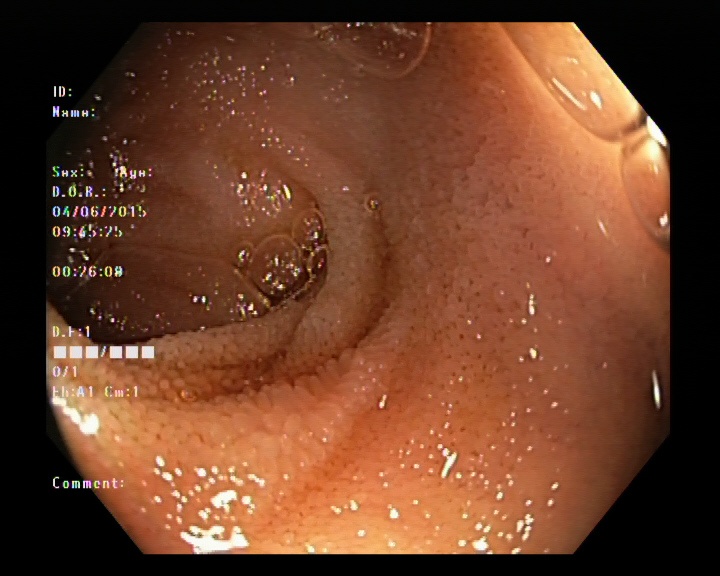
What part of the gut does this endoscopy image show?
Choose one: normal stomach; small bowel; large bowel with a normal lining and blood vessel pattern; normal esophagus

small bowel